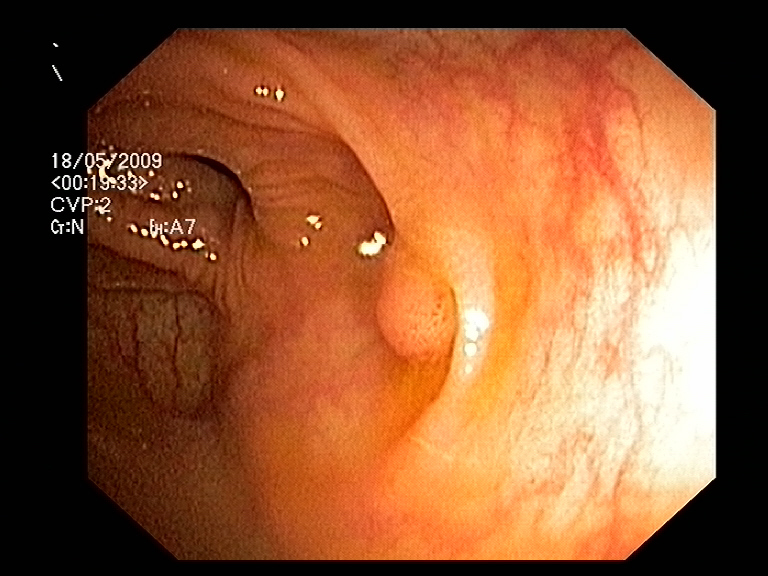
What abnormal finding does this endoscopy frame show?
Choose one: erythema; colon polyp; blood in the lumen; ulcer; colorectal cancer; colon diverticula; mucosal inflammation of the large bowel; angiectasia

colon polyp